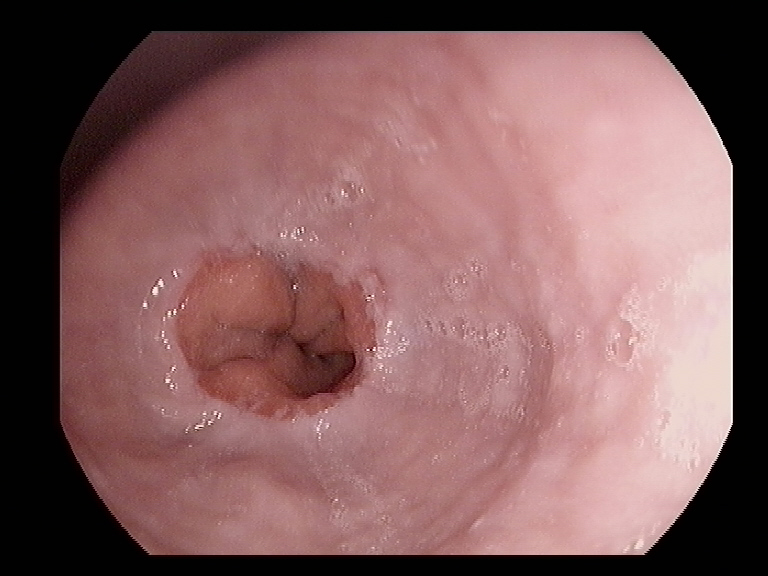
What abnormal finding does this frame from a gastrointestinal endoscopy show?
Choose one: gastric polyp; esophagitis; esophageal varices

esophagitis